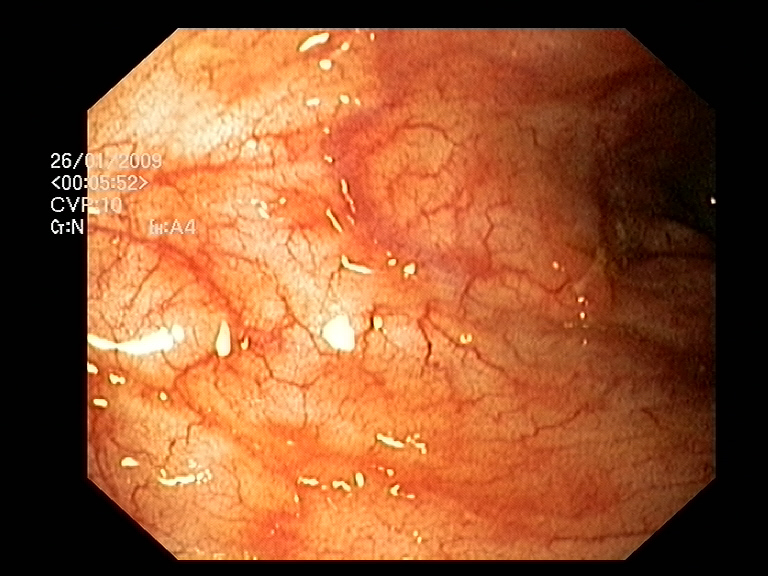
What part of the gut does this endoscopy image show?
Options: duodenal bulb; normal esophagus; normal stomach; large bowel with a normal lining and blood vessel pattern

large bowel with a normal lining and blood vessel pattern